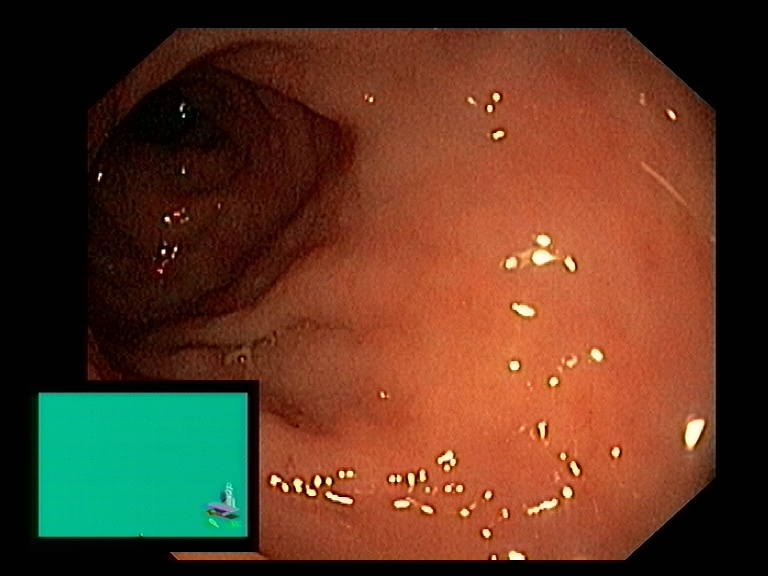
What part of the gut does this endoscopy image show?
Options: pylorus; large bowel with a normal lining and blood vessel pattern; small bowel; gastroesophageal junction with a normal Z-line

large bowel with a normal lining and blood vessel pattern